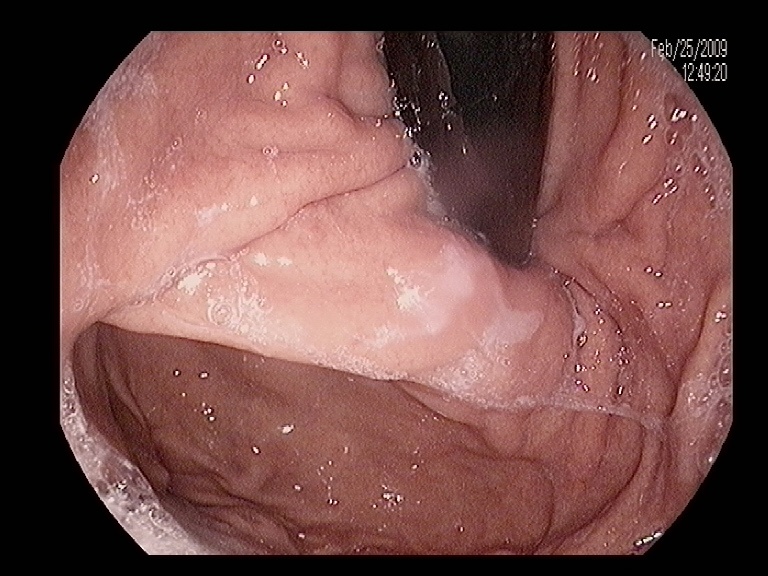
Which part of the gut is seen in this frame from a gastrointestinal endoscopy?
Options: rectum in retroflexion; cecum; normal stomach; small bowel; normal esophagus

normal stomach